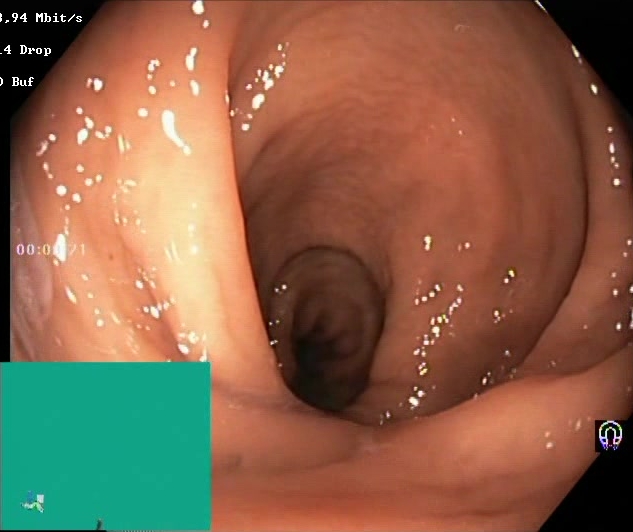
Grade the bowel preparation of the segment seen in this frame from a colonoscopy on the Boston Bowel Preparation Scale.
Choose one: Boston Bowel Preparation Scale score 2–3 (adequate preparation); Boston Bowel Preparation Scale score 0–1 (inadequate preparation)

Boston Bowel Preparation Scale score 2–3 (adequate preparation)